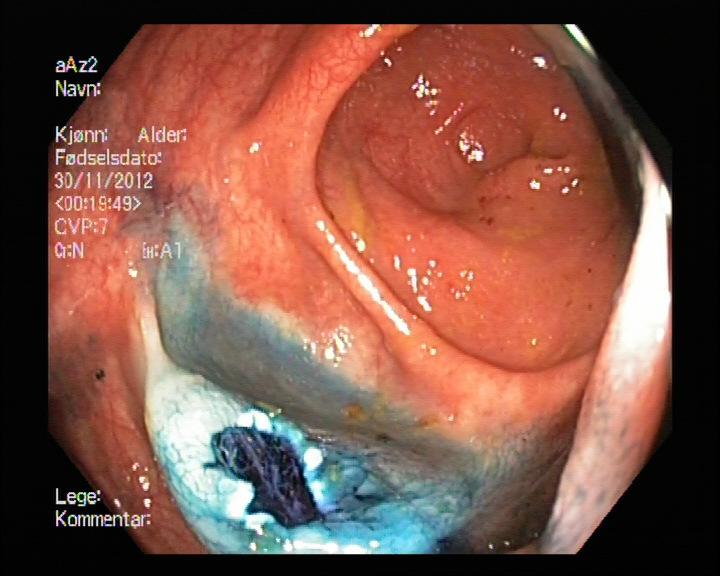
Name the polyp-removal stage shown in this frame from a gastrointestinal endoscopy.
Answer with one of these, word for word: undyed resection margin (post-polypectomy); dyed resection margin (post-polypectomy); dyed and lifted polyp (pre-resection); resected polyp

dyed resection margin (post-polypectomy)